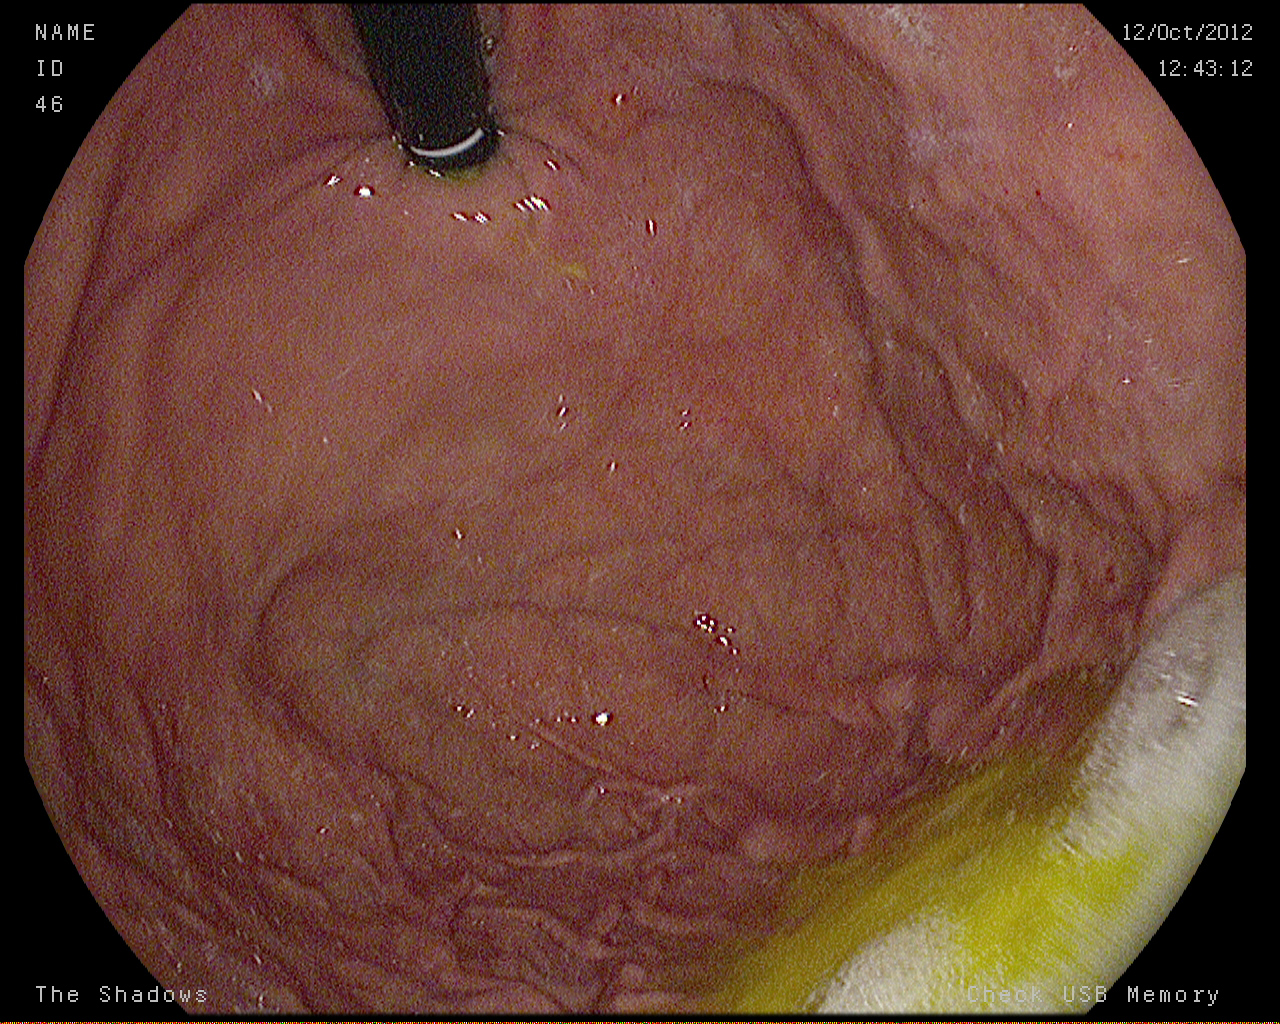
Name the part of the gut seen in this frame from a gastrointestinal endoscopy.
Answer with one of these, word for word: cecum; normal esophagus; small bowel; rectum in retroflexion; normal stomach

normal stomach